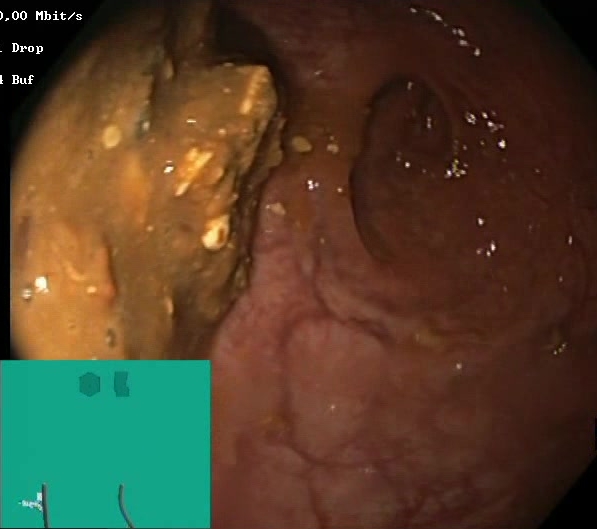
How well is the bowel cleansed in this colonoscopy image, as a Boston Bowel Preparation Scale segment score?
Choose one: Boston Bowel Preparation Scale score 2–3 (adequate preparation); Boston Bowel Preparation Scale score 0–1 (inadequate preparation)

Boston Bowel Preparation Scale score 0–1 (inadequate preparation)